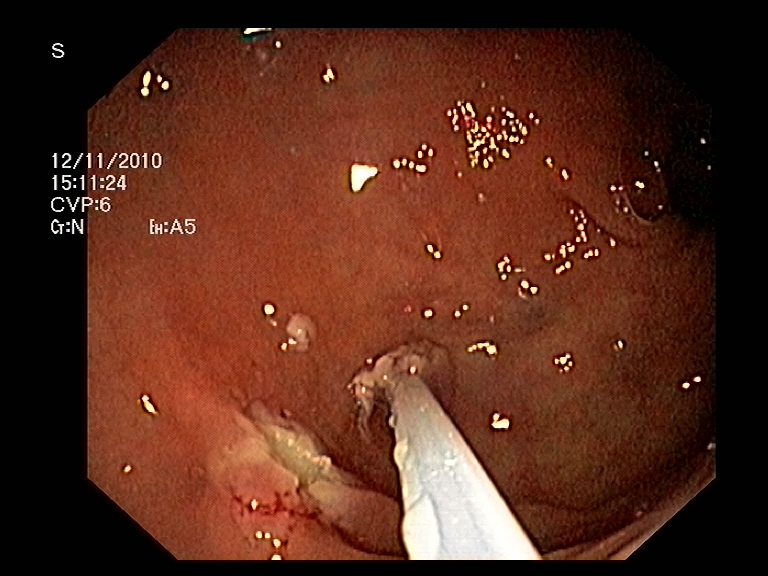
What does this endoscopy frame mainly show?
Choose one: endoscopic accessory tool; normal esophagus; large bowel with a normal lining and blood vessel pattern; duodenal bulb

endoscopic accessory tool